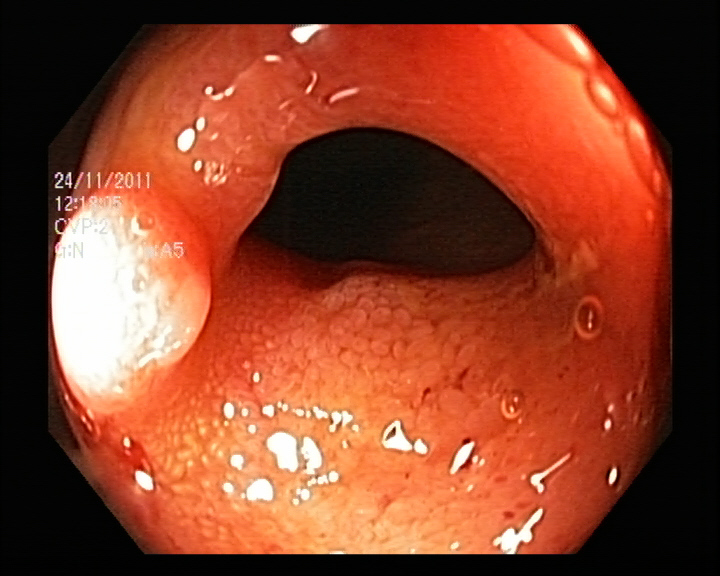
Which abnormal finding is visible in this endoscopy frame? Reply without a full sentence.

colon polyp